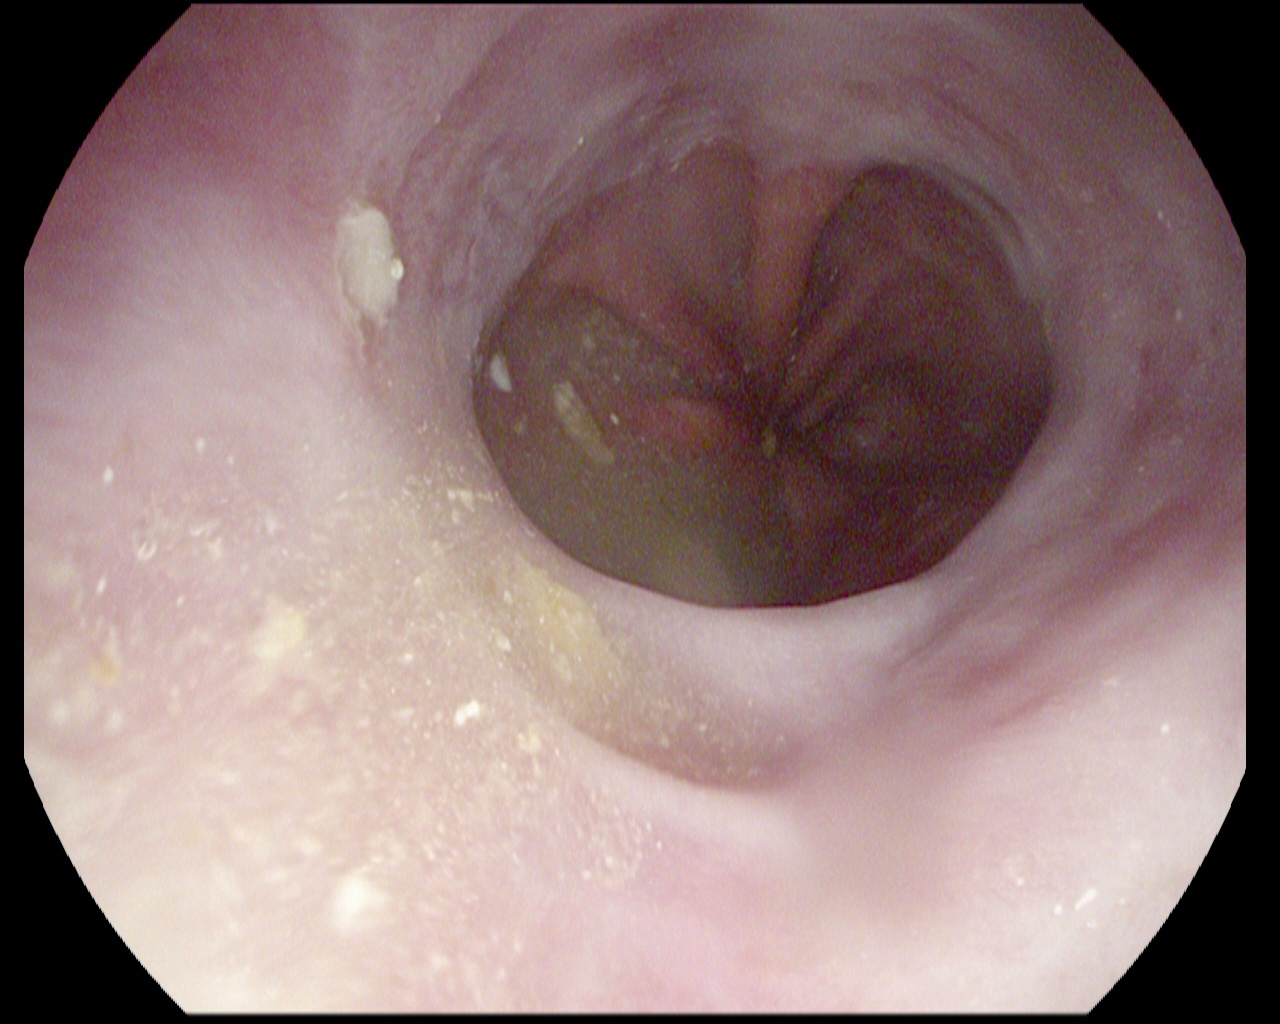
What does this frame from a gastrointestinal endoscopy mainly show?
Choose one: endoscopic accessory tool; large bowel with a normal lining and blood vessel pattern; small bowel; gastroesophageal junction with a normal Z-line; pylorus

gastroesophageal junction with a normal Z-line